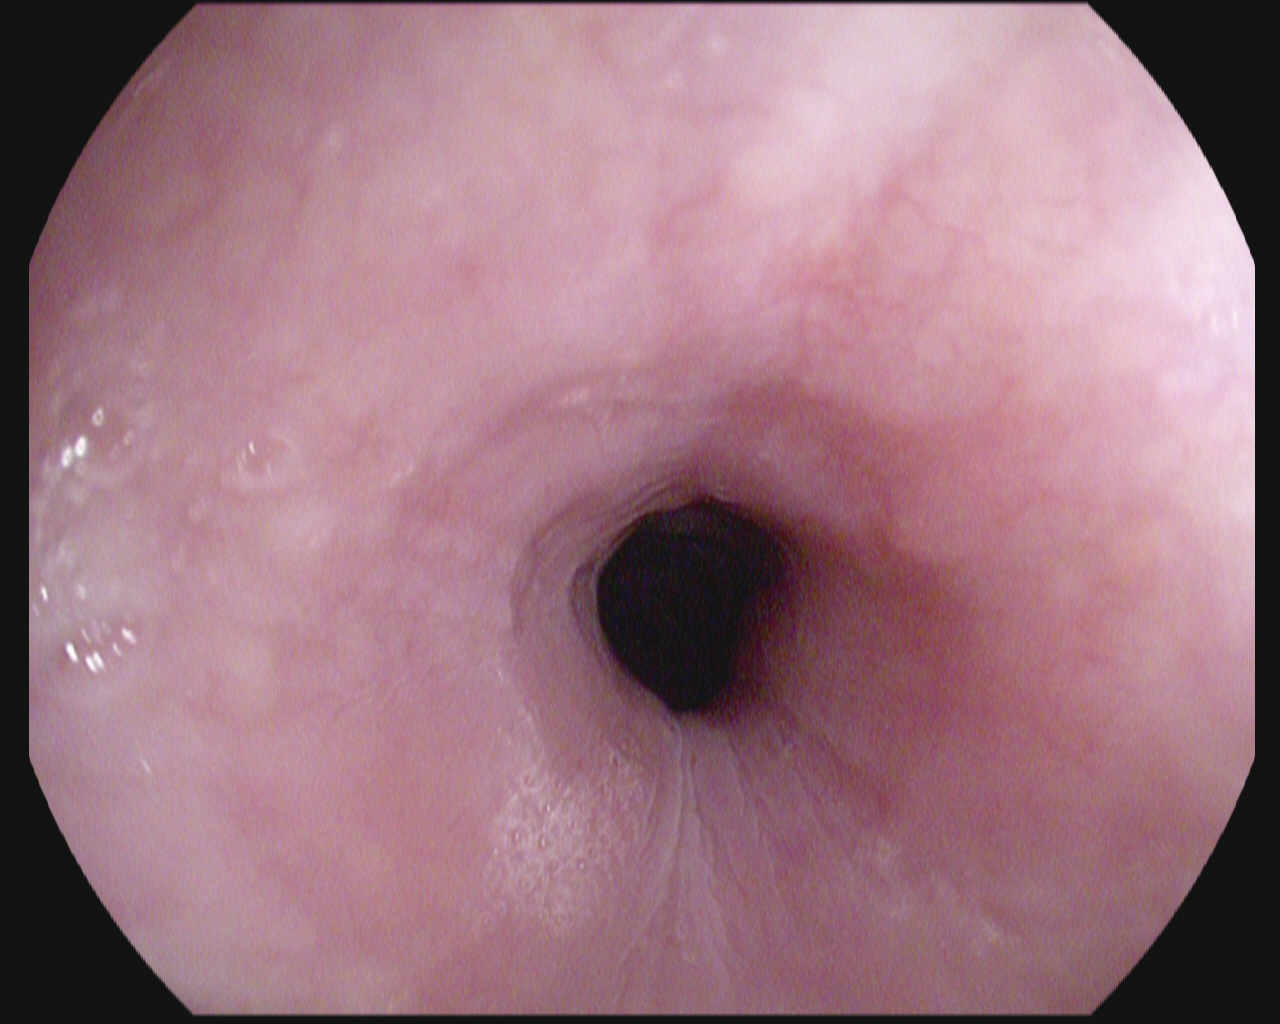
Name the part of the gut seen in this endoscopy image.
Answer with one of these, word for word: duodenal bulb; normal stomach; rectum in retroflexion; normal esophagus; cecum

normal esophagus